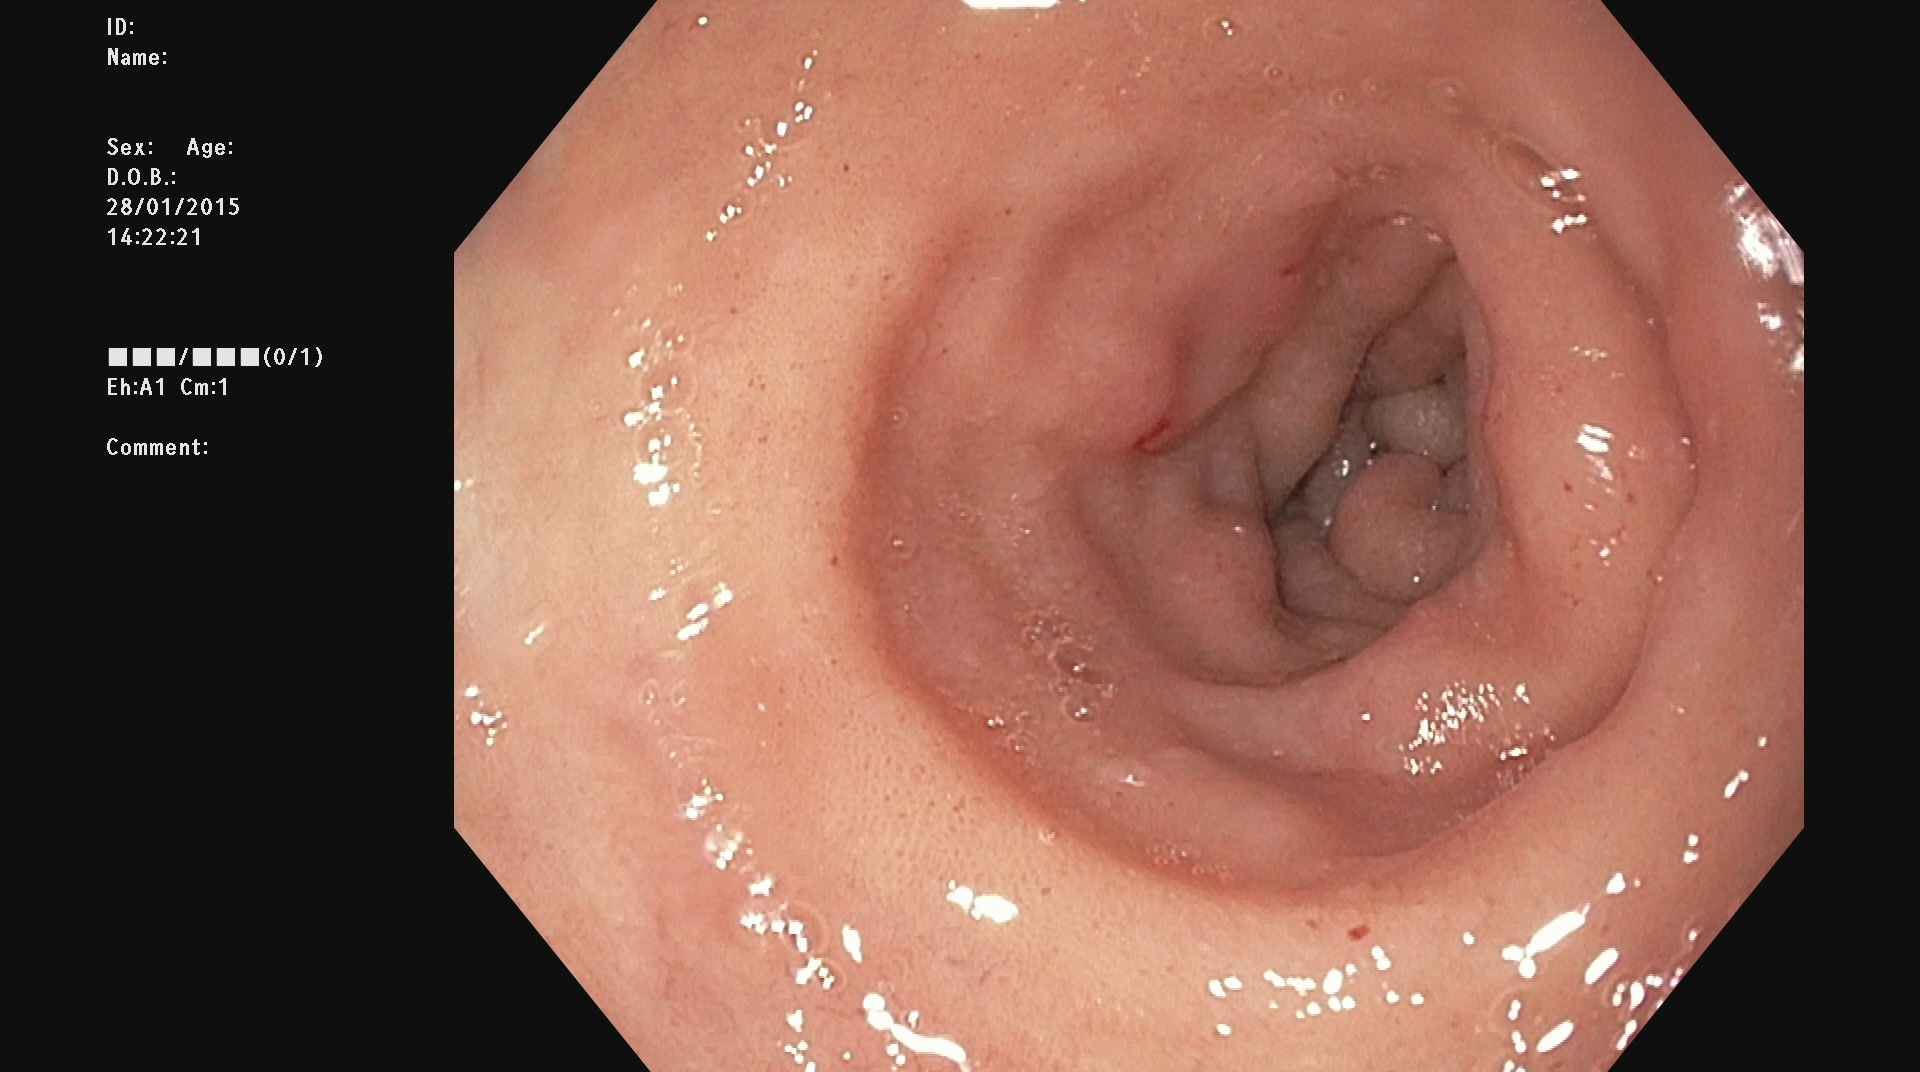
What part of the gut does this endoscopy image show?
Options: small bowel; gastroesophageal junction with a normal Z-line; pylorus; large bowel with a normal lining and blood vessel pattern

small bowel